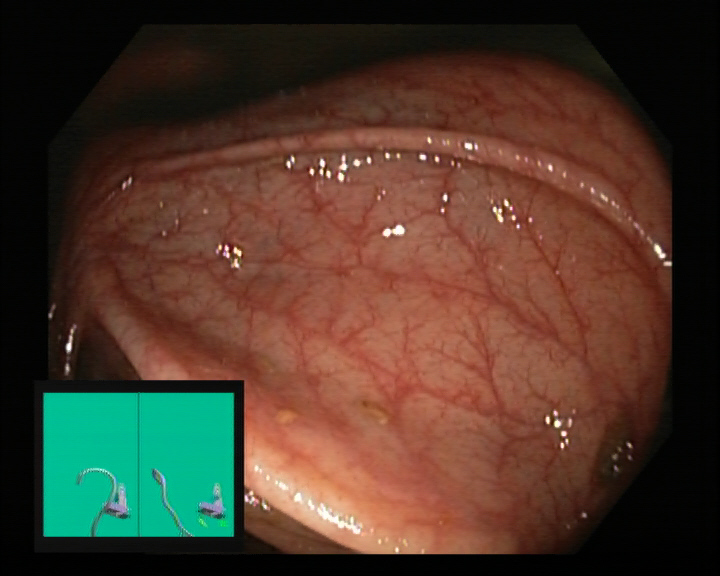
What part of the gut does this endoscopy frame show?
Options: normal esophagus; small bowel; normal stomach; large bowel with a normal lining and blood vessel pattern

large bowel with a normal lining and blood vessel pattern